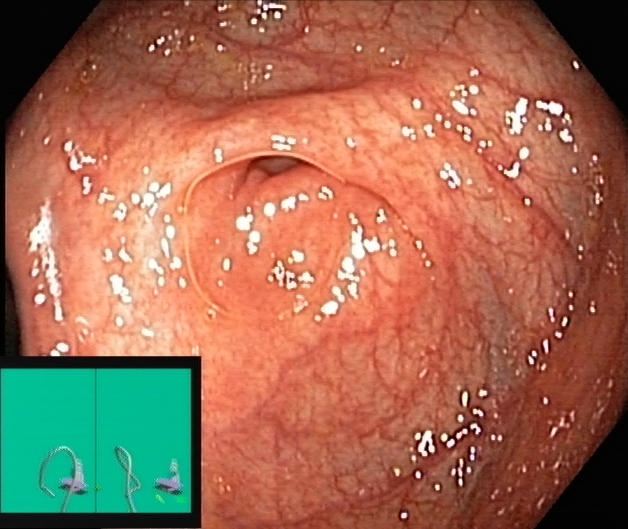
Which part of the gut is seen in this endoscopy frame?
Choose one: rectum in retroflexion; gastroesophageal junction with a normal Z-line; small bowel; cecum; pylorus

cecum